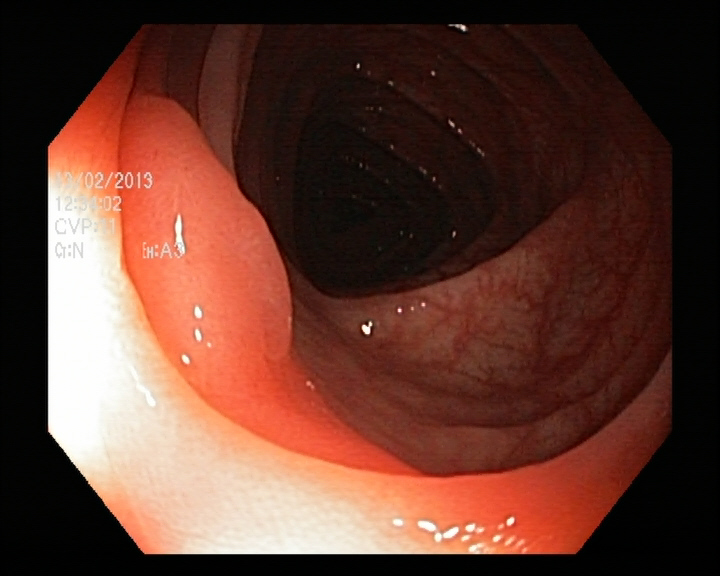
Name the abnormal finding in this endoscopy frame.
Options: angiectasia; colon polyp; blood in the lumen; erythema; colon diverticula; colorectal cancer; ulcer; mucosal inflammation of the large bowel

colon polyp